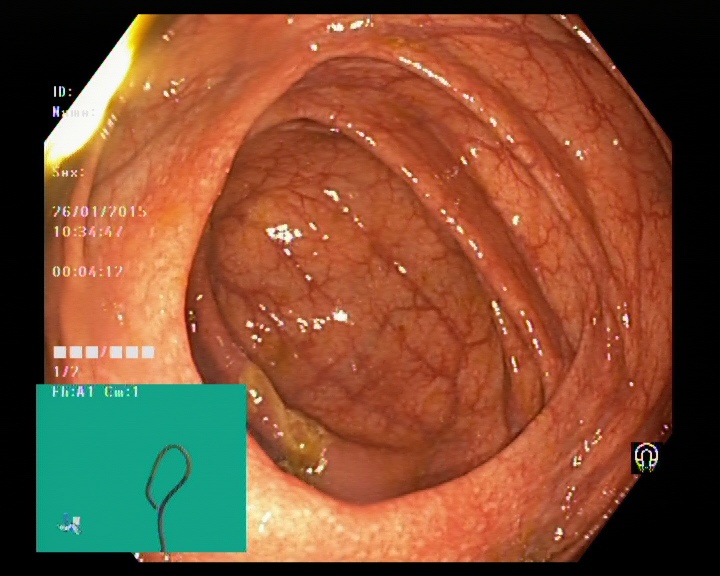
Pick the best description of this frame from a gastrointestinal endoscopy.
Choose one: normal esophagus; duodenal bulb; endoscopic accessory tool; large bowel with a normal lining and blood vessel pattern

large bowel with a normal lining and blood vessel pattern